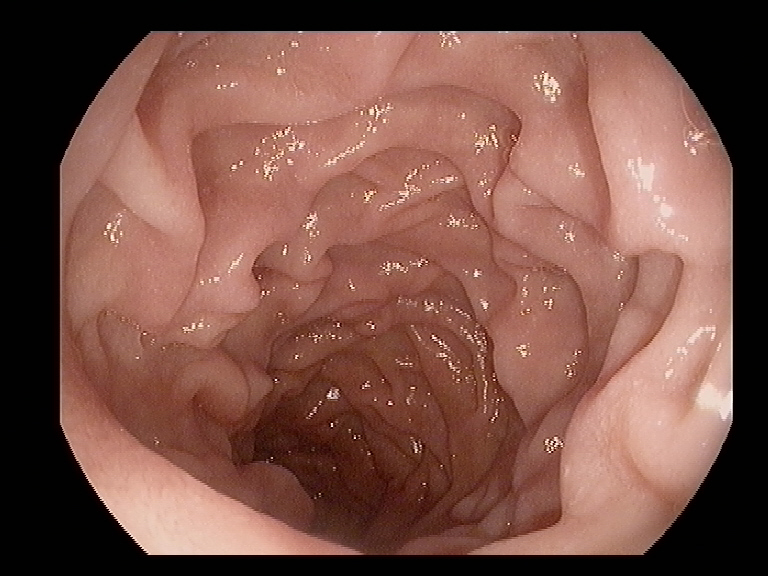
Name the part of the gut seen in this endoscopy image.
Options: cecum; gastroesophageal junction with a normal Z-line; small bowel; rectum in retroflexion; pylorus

small bowel